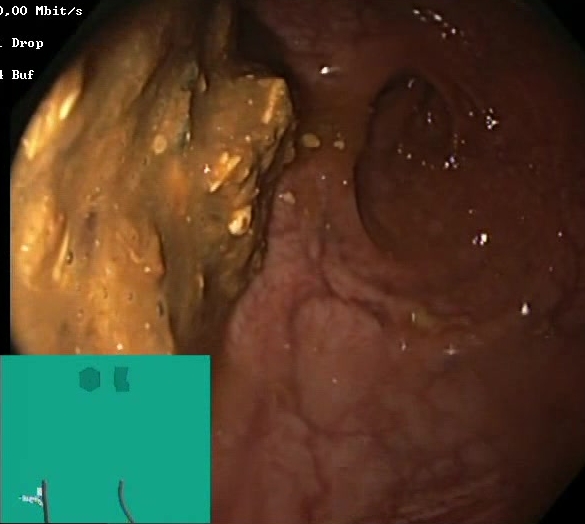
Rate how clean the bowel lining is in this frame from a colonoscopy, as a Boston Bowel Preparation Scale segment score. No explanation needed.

Boston Bowel Preparation Scale score 0–1 (inadequate preparation)